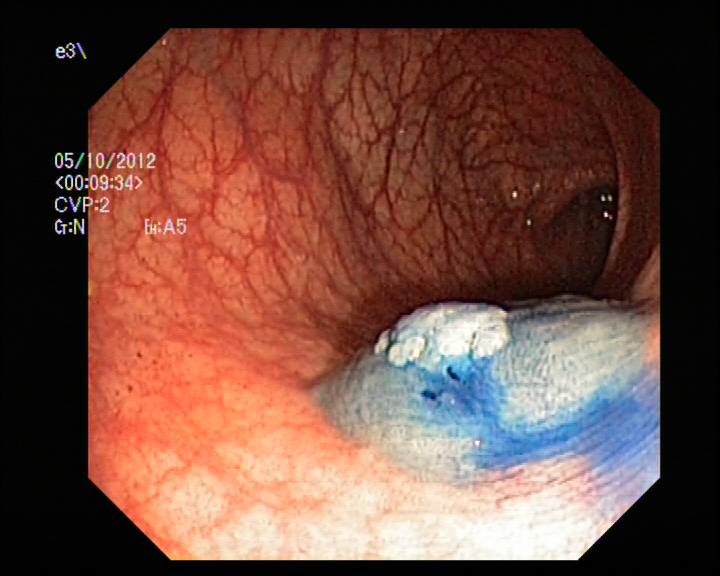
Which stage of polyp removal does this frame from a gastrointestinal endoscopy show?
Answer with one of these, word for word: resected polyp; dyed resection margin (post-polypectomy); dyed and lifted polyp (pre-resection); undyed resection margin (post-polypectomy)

dyed and lifted polyp (pre-resection)